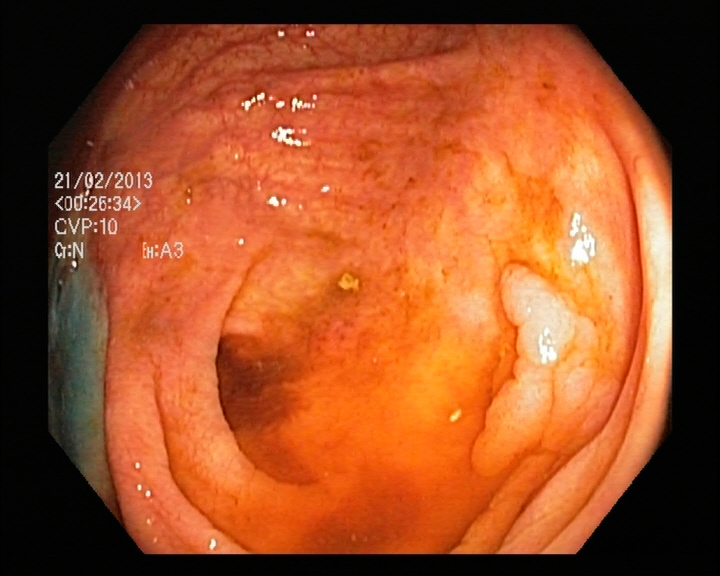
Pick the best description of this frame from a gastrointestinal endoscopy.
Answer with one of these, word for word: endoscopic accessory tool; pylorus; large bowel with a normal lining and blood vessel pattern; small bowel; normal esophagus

large bowel with a normal lining and blood vessel pattern